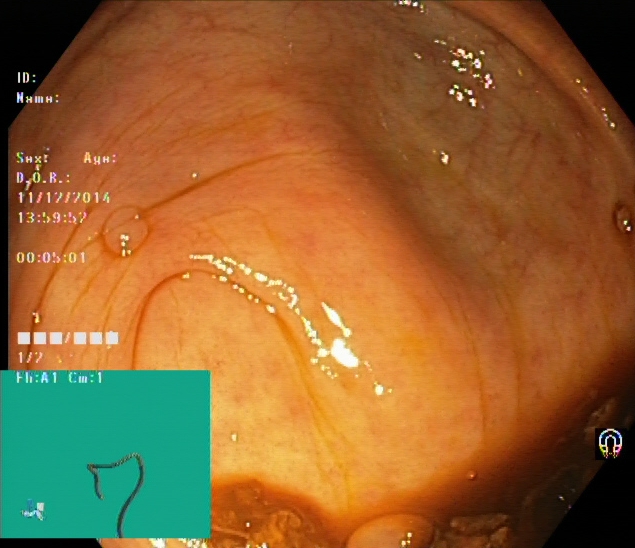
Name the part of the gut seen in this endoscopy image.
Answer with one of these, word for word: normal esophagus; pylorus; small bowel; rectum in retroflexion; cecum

cecum